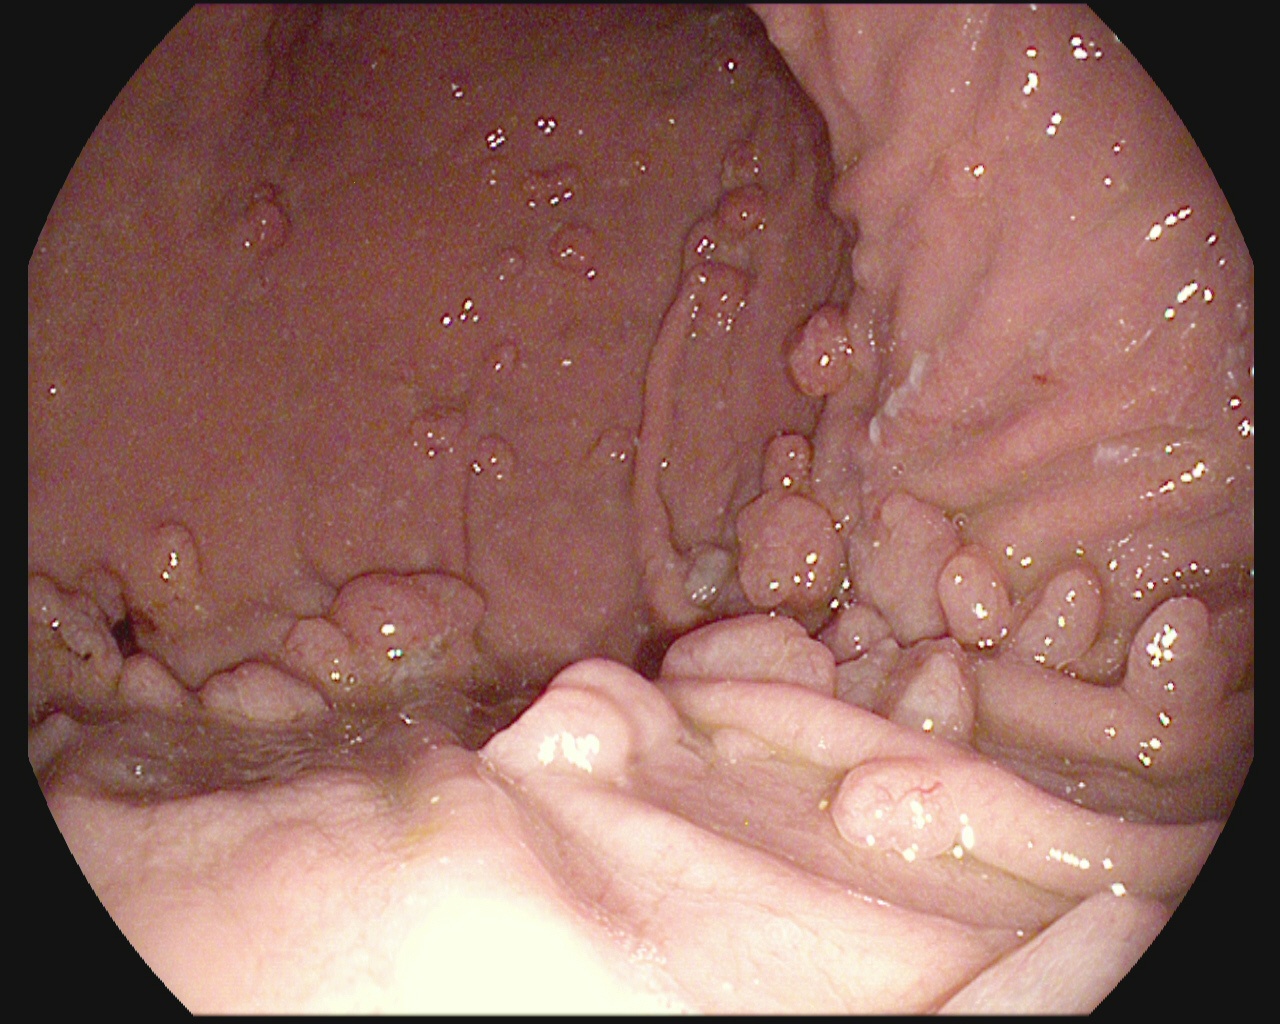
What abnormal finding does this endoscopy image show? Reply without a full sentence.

gastric polyp